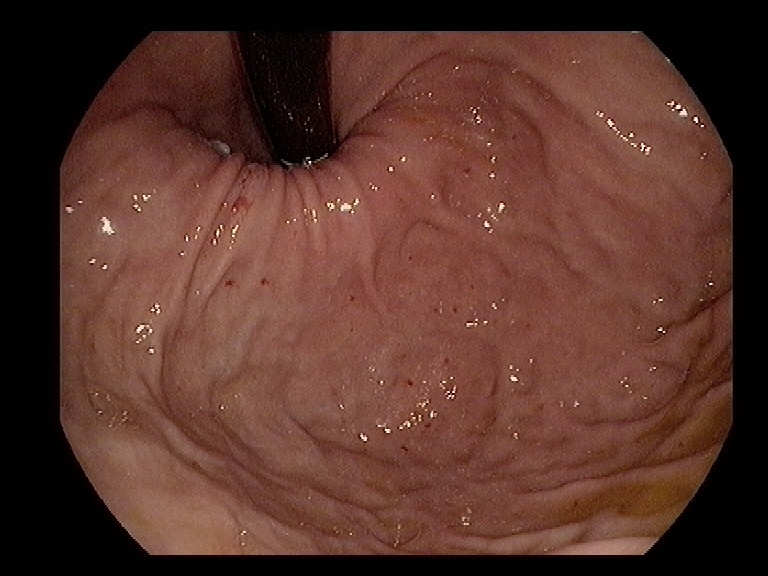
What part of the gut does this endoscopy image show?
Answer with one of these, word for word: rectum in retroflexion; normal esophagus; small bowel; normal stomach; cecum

normal stomach